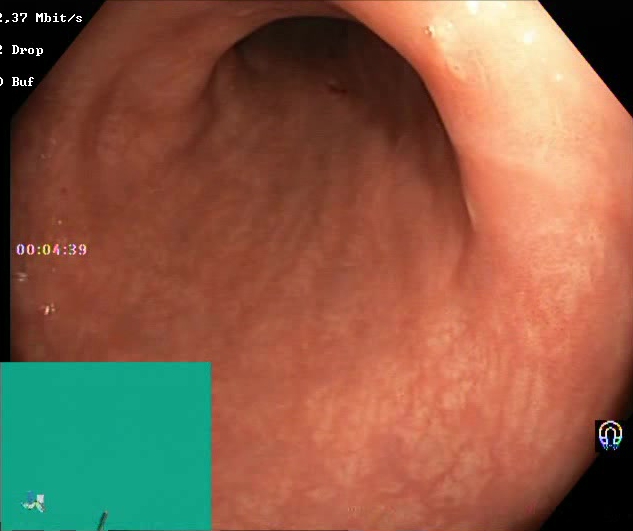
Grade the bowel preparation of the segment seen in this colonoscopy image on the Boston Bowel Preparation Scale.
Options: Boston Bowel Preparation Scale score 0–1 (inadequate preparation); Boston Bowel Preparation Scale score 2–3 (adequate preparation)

Boston Bowel Preparation Scale score 2–3 (adequate preparation)